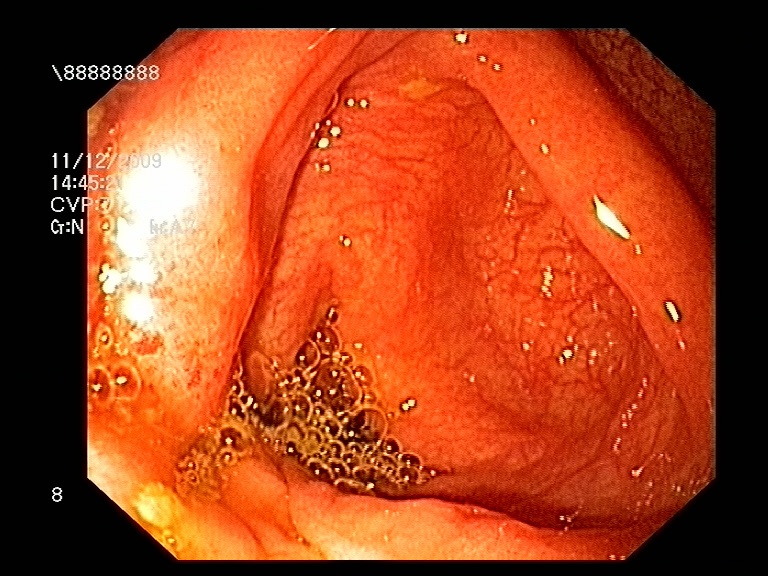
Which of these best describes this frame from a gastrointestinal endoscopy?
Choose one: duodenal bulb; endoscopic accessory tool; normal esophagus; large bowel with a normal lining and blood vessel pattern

large bowel with a normal lining and blood vessel pattern